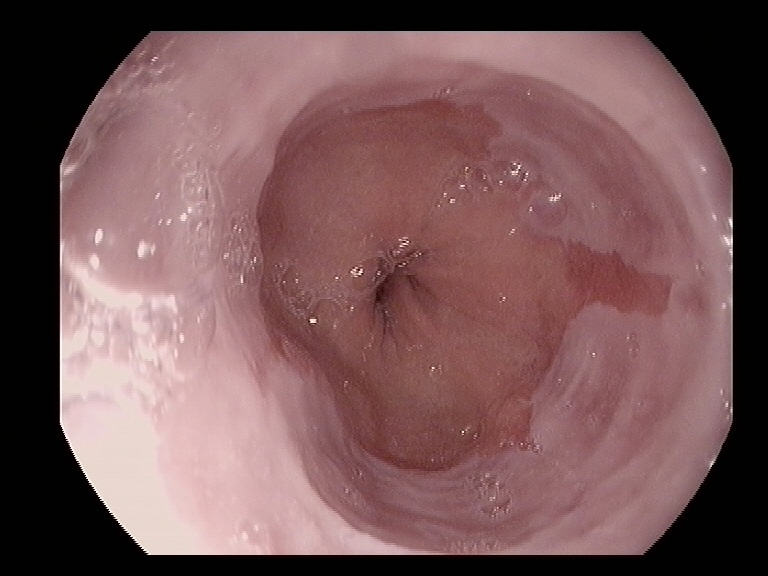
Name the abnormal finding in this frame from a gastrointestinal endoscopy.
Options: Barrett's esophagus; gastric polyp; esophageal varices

Barrett's esophagus